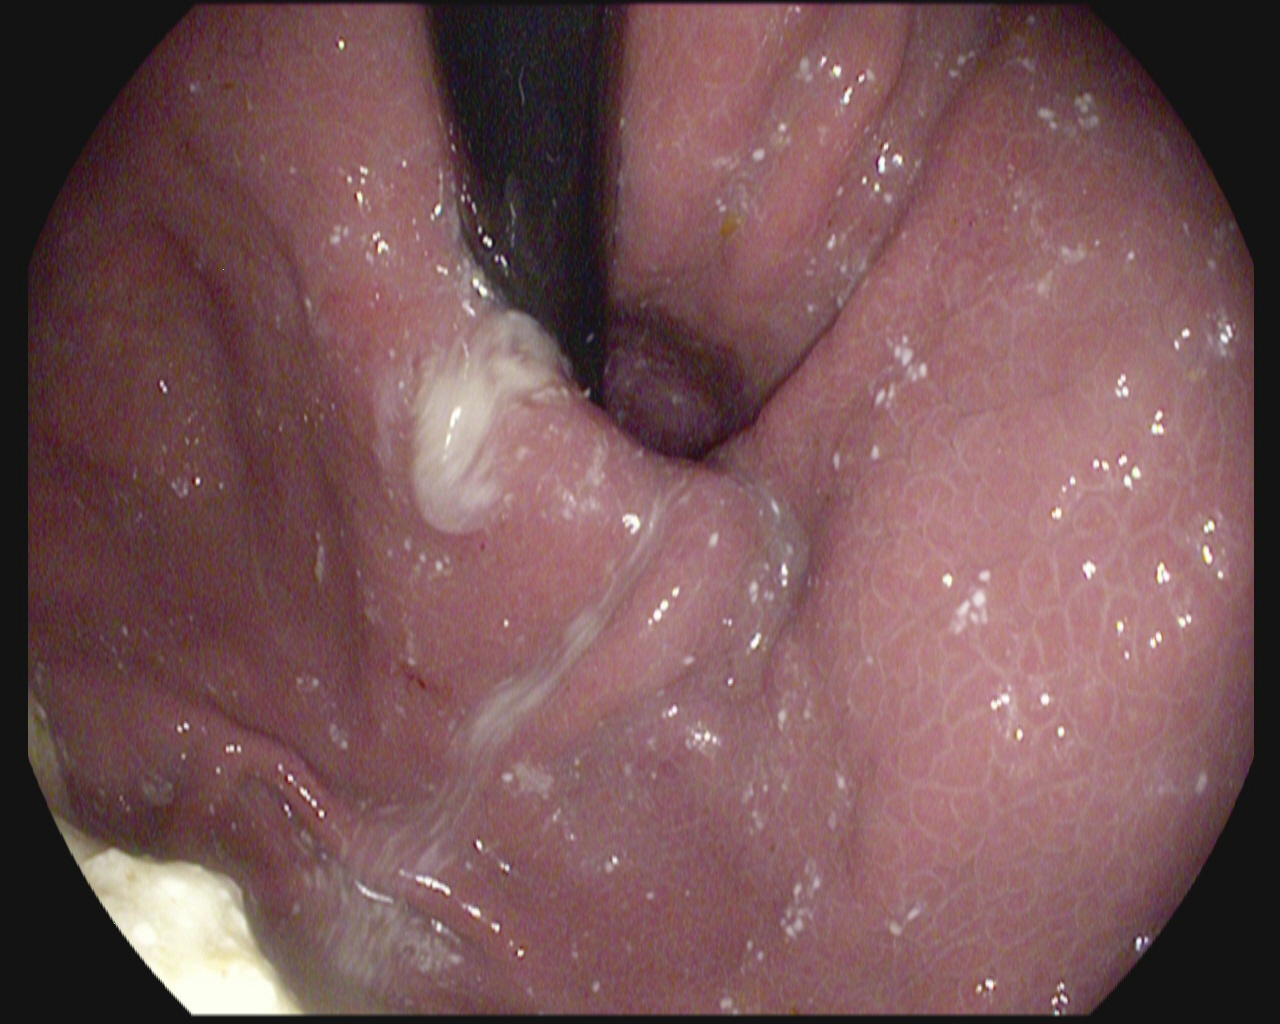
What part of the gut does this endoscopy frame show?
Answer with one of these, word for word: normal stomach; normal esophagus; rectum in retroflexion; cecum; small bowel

normal stomach